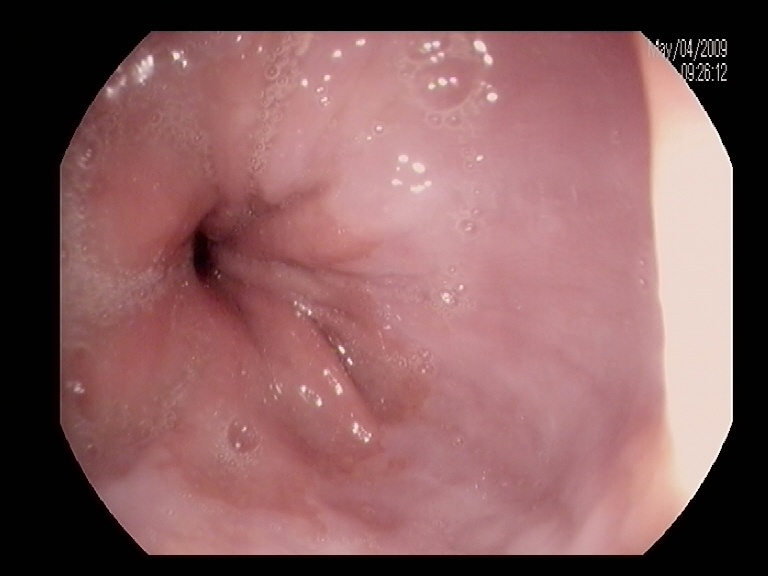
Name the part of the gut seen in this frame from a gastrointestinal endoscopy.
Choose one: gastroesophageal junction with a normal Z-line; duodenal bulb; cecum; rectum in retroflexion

gastroesophageal junction with a normal Z-line